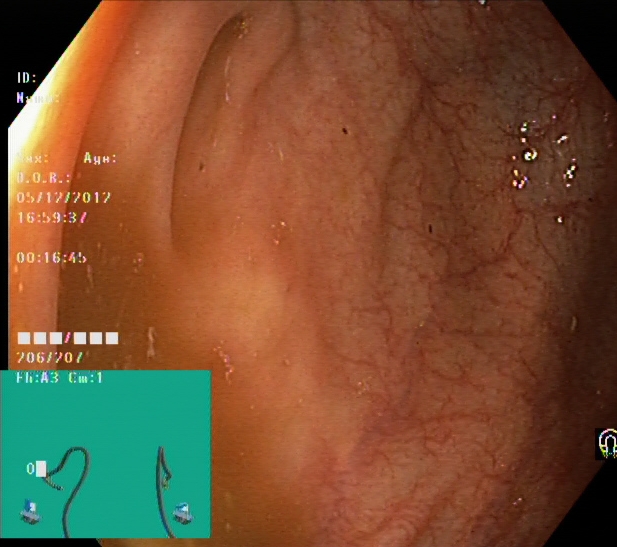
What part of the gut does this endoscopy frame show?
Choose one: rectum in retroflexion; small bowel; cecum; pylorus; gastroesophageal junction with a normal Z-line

cecum